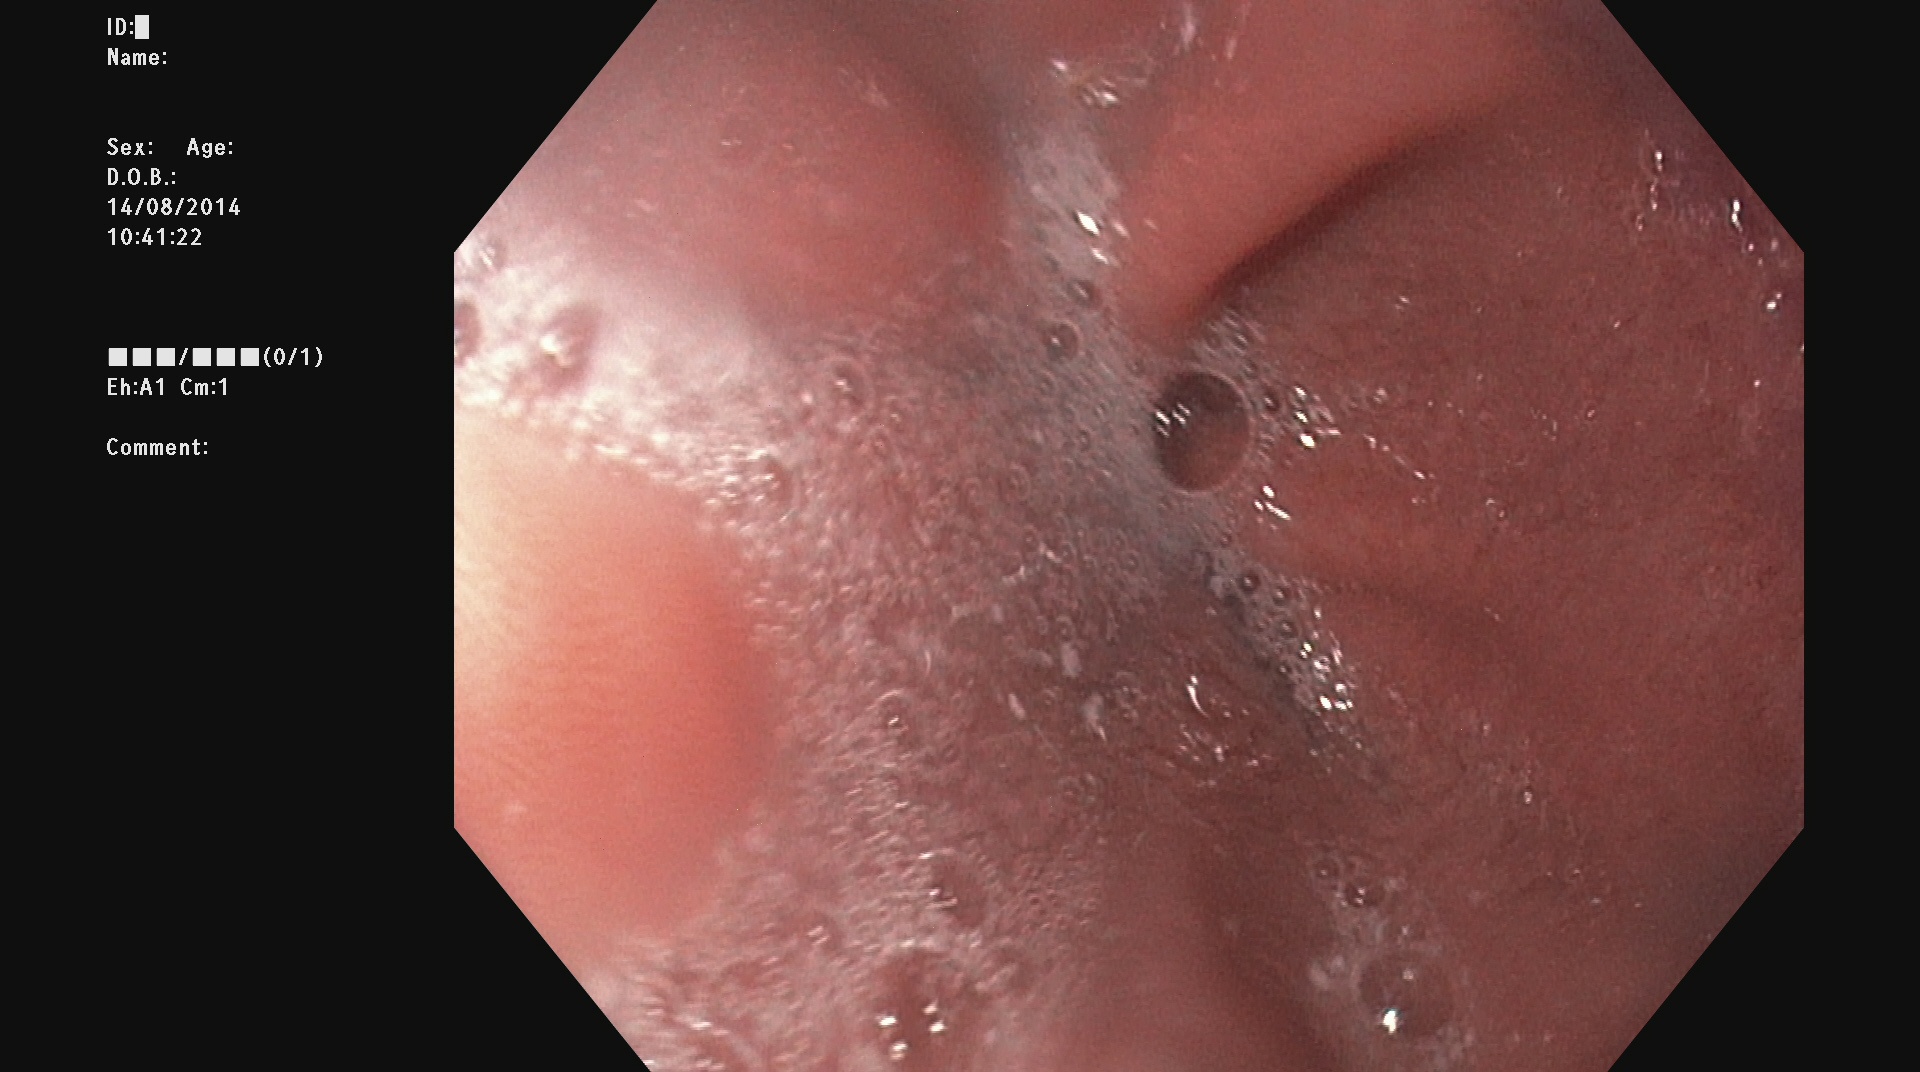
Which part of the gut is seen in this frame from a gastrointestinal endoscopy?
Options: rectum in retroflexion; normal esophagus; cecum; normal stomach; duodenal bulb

normal stomach